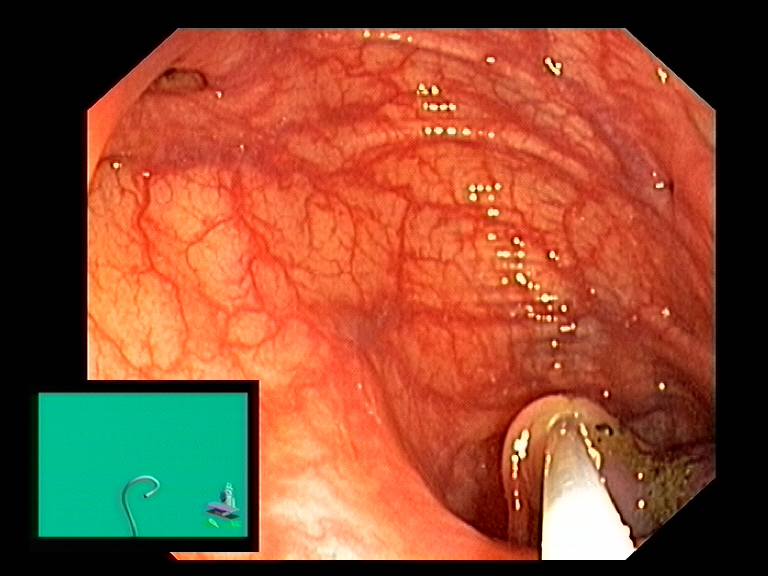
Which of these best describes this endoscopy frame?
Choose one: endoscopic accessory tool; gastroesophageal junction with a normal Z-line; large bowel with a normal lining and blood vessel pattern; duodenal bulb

endoscopic accessory tool